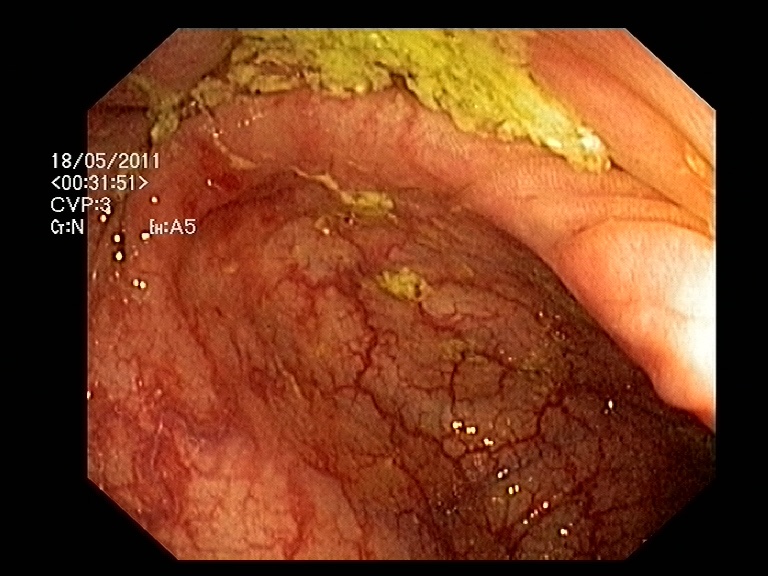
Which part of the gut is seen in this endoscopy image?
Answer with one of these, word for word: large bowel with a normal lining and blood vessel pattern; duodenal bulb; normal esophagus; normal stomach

large bowel with a normal lining and blood vessel pattern